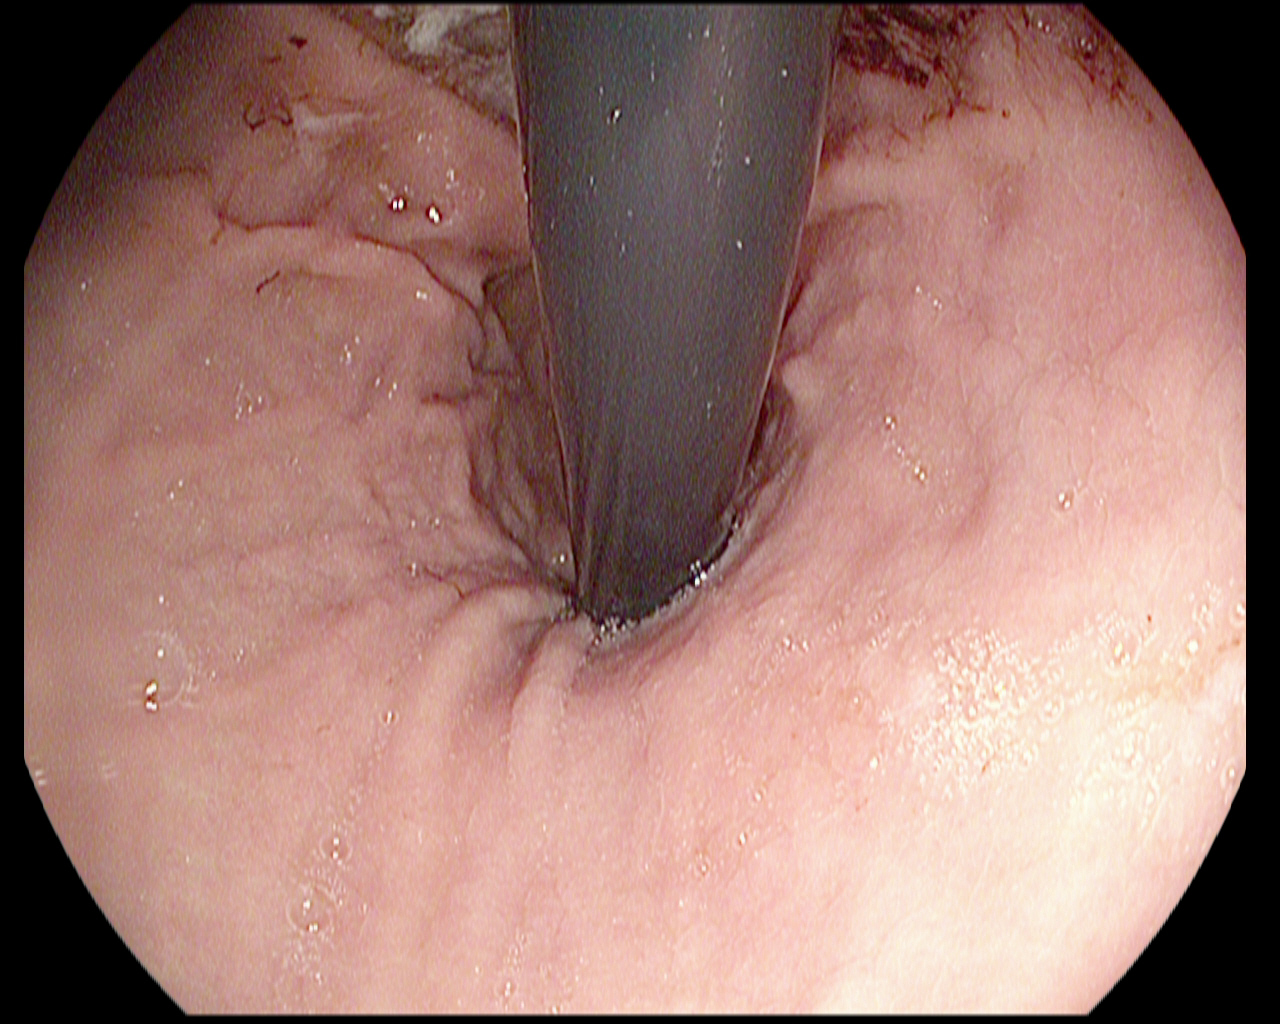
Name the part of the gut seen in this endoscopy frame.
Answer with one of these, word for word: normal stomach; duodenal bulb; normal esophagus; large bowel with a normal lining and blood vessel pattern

normal stomach